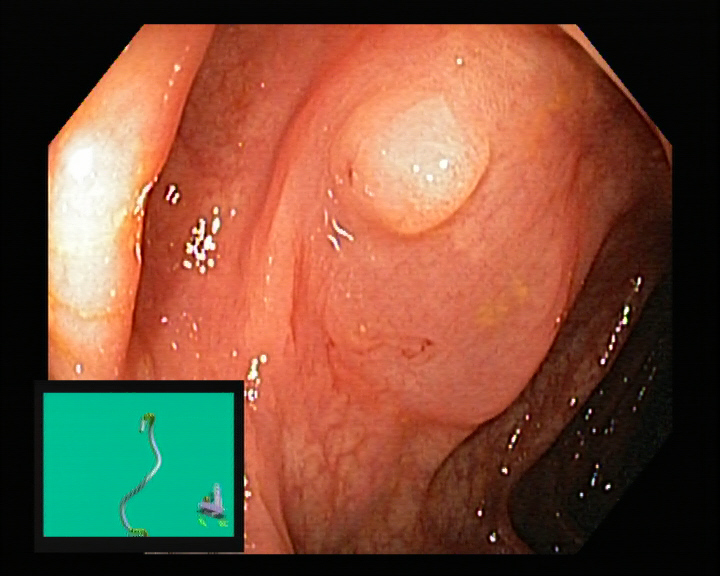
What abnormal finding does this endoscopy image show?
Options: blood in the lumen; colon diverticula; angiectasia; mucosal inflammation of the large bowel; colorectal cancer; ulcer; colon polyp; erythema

colon polyp